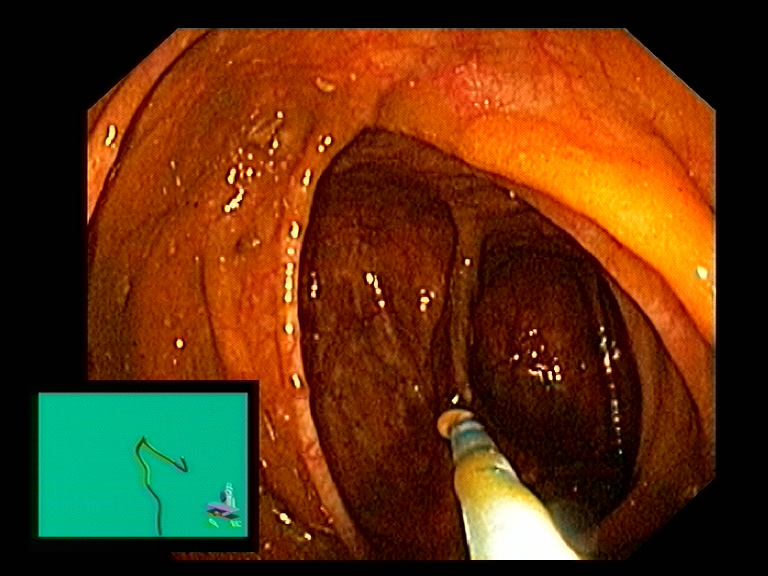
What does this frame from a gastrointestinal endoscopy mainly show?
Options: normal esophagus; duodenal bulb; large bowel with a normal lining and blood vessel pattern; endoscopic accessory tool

endoscopic accessory tool